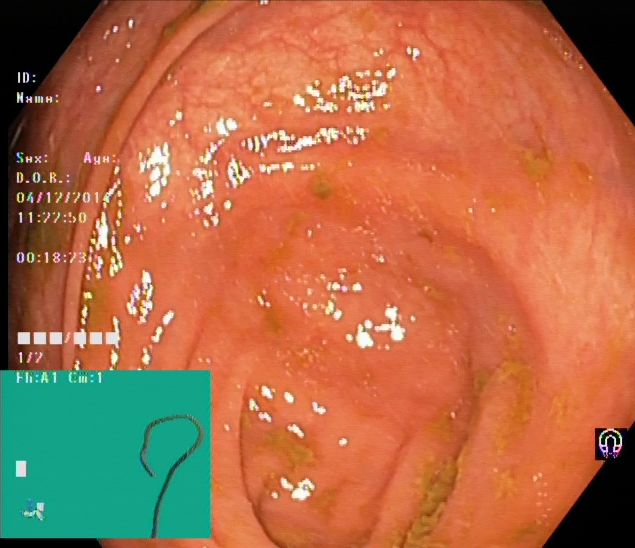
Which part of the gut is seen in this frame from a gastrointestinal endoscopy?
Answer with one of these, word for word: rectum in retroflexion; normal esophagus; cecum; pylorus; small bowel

cecum